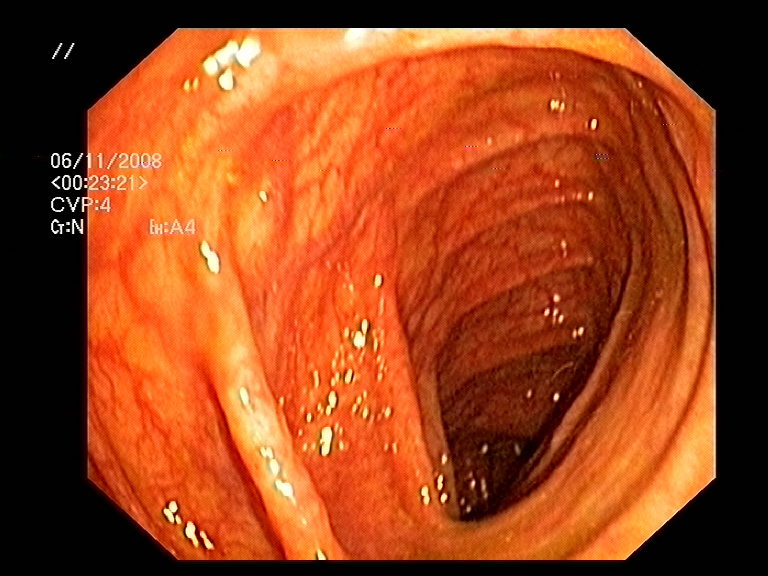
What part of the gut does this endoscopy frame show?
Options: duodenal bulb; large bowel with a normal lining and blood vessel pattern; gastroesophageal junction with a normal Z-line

large bowel with a normal lining and blood vessel pattern